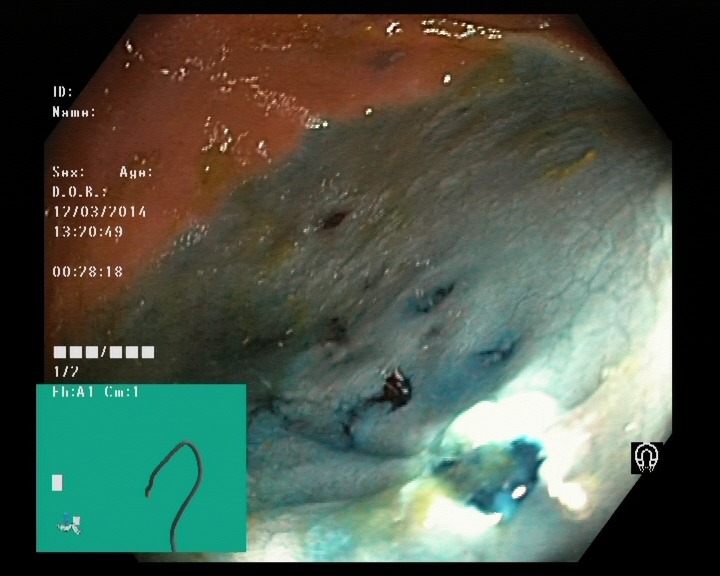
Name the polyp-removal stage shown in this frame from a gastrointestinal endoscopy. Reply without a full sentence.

dyed resection margin (post-polypectomy)